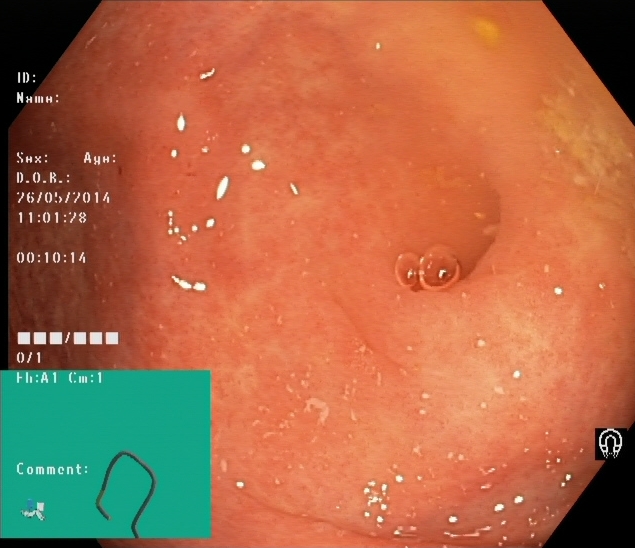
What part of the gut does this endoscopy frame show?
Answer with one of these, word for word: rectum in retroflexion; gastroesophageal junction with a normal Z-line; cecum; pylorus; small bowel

cecum